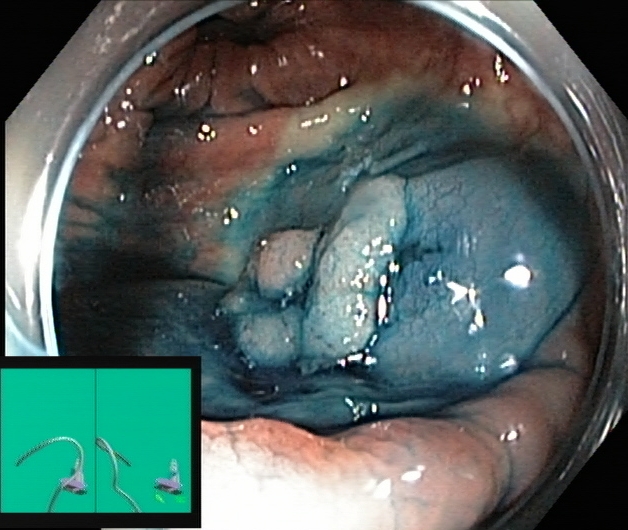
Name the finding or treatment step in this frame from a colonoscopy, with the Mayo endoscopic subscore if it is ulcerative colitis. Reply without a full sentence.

dyed and lifted polyp (pre-resection)